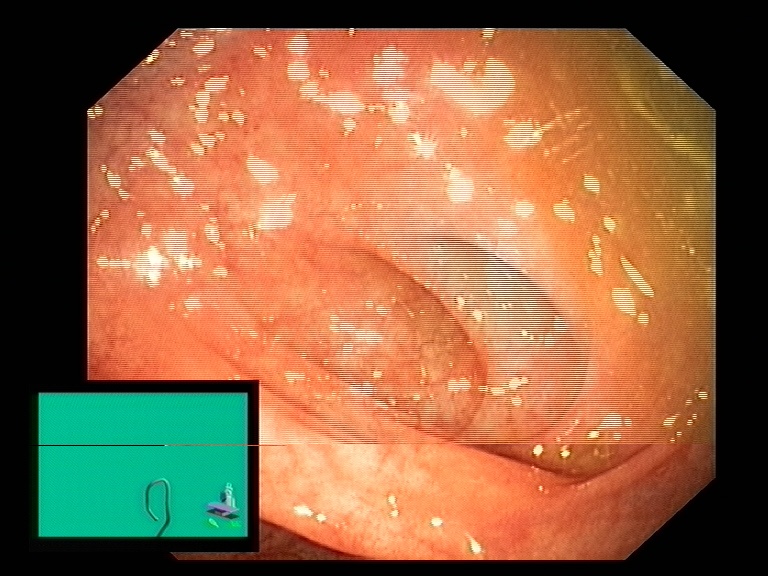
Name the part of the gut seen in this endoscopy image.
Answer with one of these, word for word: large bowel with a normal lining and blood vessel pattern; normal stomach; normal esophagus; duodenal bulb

large bowel with a normal lining and blood vessel pattern